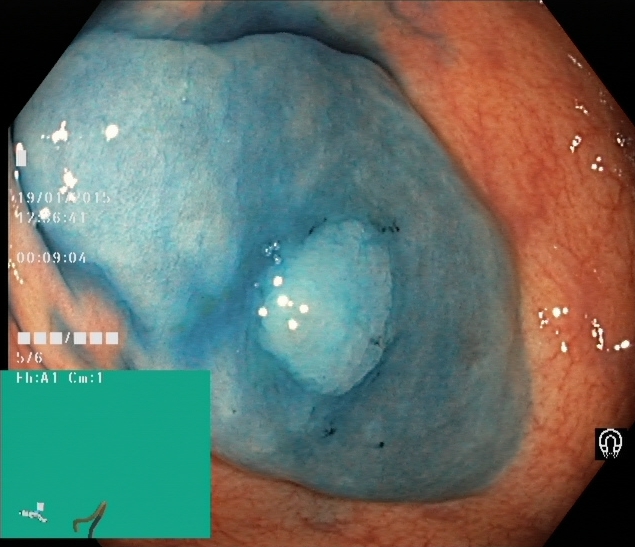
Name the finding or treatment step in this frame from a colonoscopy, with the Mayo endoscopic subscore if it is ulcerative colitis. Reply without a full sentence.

dyed and lifted polyp (pre-resection)